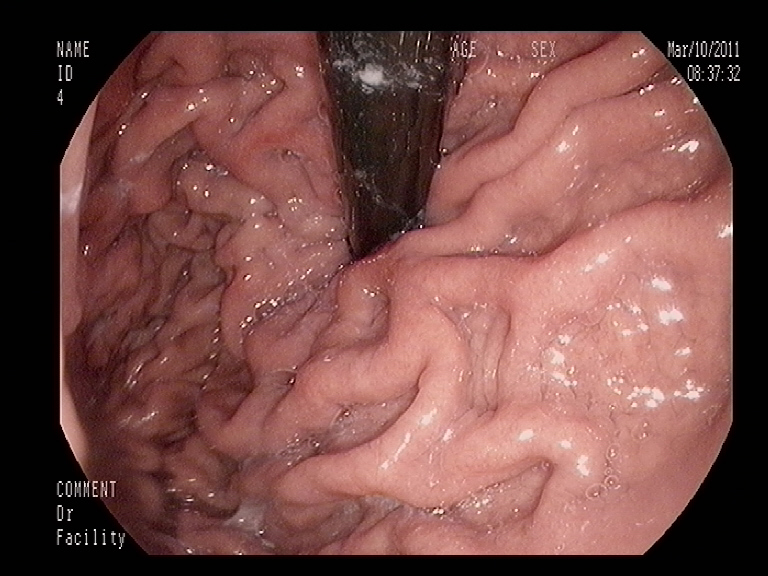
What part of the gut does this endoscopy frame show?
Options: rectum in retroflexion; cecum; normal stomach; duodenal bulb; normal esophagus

normal stomach